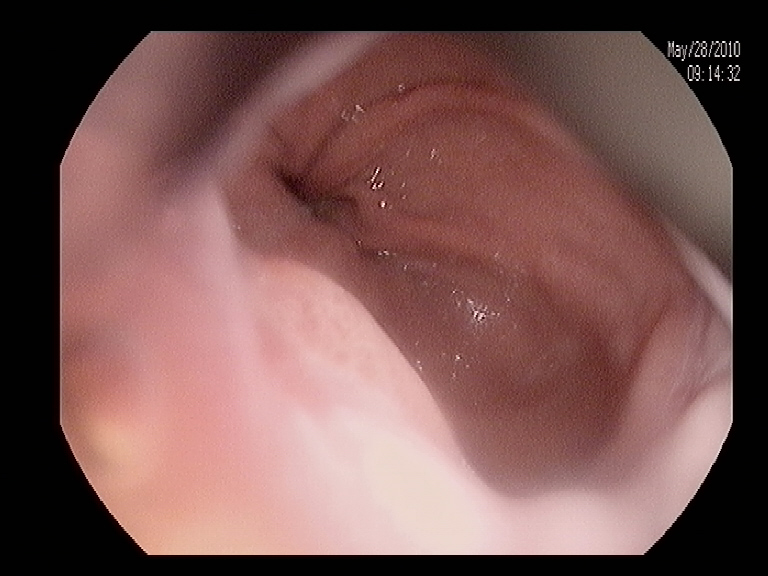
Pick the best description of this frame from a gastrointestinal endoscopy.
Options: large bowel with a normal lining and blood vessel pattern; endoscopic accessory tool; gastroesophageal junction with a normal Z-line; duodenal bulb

gastroesophageal junction with a normal Z-line